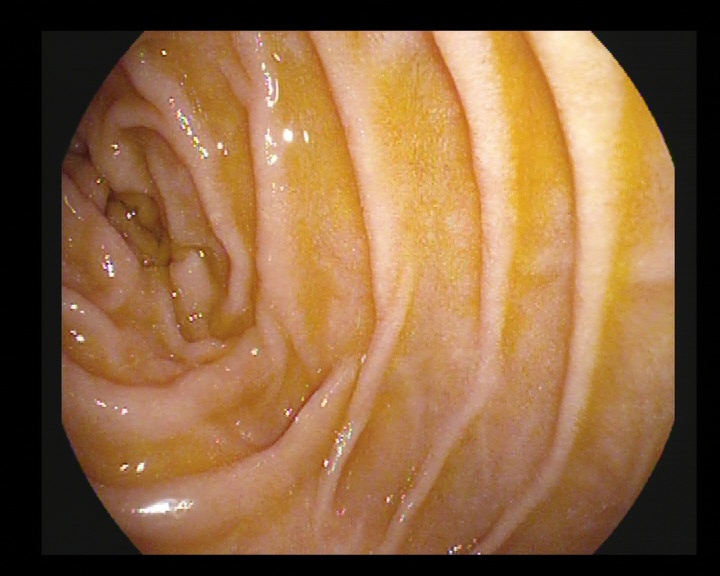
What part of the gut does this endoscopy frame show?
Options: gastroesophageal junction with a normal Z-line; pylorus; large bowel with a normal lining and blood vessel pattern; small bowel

small bowel